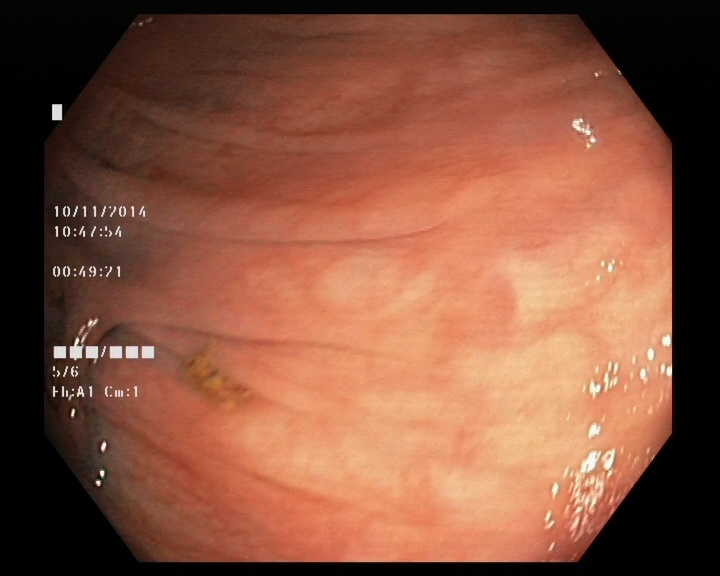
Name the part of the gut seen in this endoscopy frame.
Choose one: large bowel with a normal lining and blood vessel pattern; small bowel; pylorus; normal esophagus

large bowel with a normal lining and blood vessel pattern